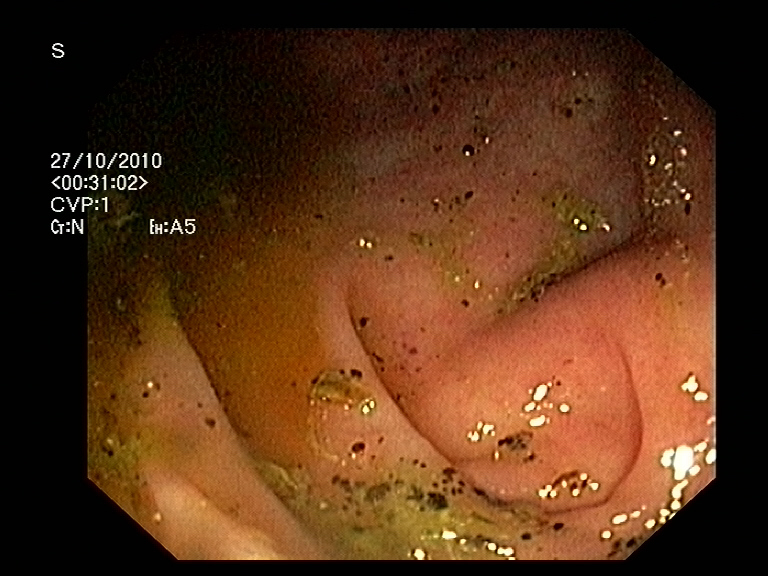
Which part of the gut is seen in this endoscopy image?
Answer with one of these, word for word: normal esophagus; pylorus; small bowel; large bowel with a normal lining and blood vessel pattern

large bowel with a normal lining and blood vessel pattern